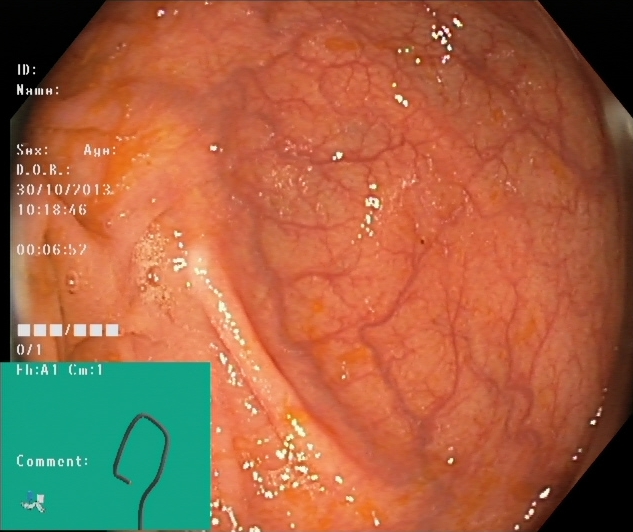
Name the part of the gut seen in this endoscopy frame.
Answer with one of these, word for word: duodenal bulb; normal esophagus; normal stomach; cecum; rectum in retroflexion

cecum